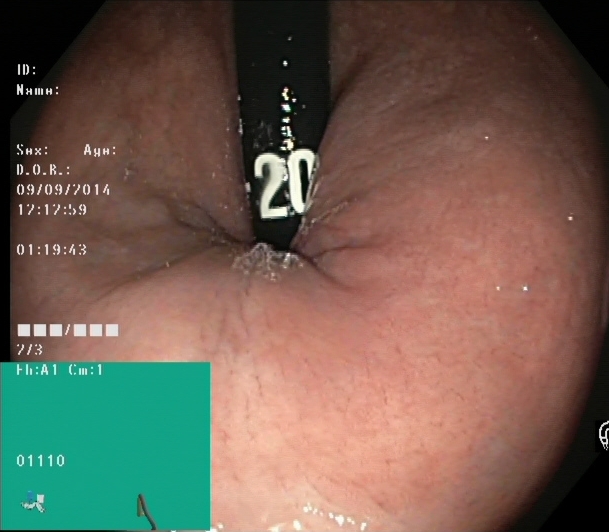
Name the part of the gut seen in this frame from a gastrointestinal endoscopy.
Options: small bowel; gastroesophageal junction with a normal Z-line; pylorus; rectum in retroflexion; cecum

rectum in retroflexion